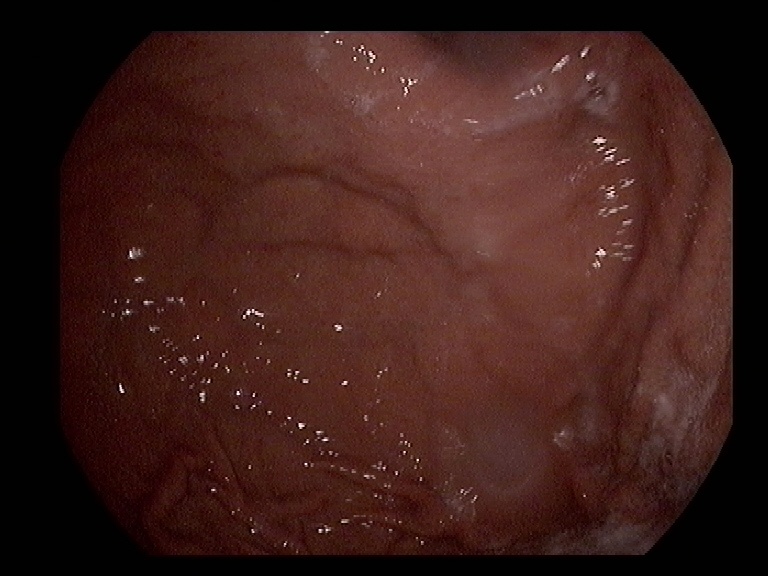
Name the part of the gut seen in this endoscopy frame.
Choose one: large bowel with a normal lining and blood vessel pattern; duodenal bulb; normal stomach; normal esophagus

normal stomach